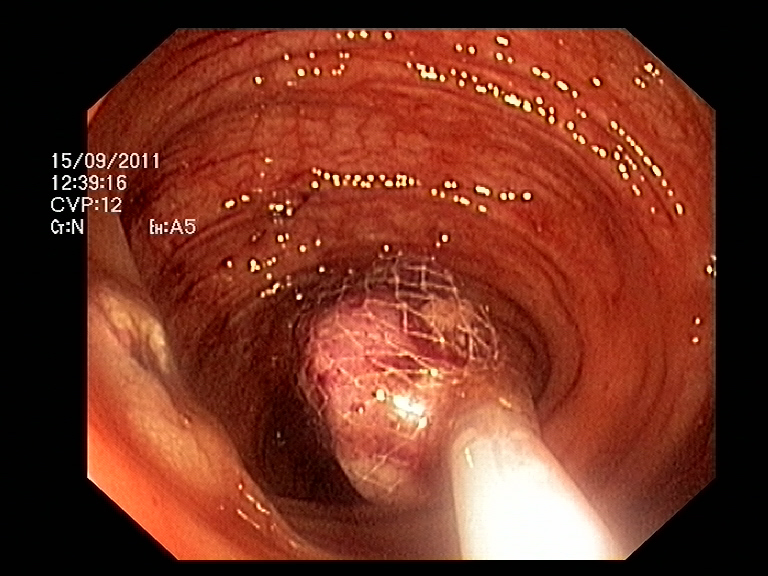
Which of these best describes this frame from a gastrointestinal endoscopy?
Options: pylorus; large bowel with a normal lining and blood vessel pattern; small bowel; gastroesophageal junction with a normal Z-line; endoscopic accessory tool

endoscopic accessory tool